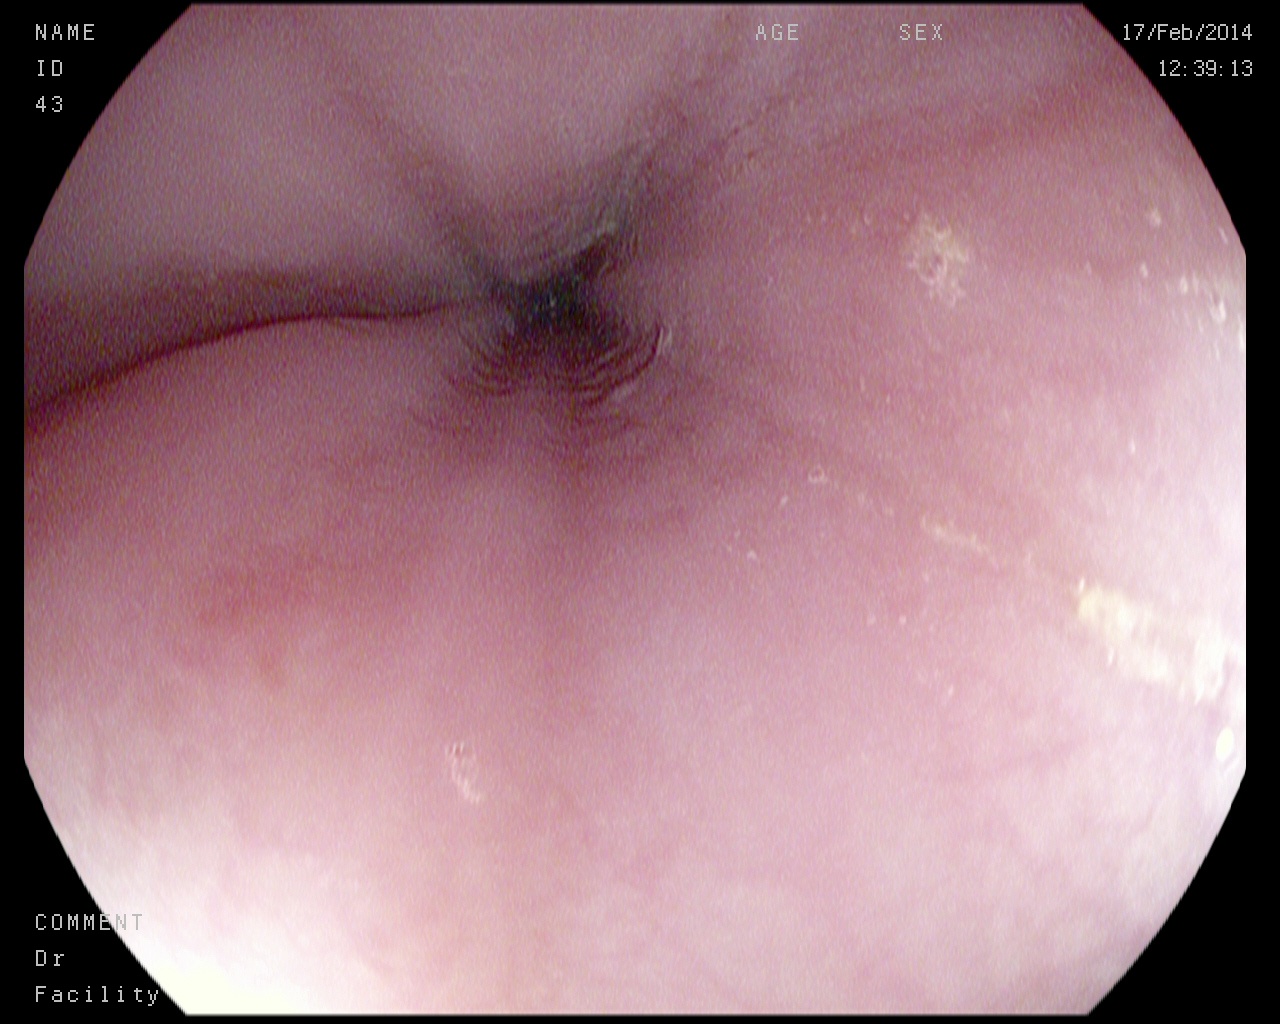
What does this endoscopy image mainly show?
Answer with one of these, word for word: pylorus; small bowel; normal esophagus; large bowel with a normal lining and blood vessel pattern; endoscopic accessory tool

normal esophagus